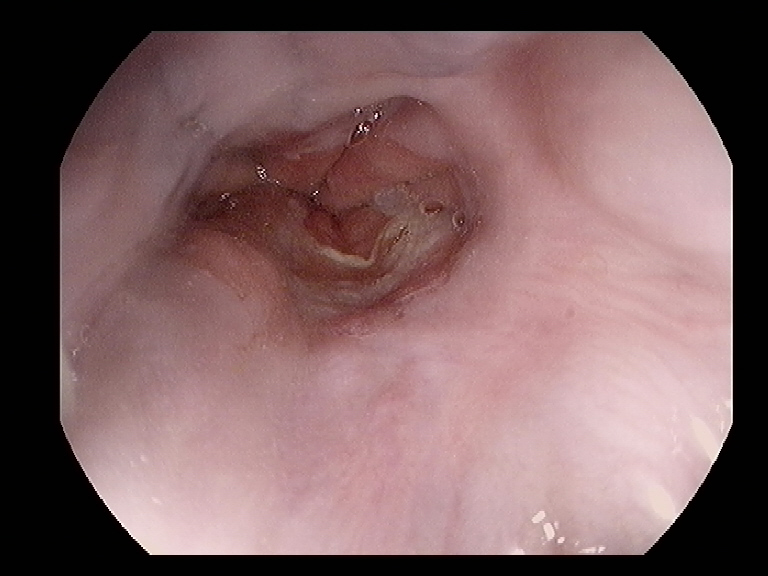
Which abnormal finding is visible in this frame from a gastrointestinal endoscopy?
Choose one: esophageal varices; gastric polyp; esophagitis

esophagitis